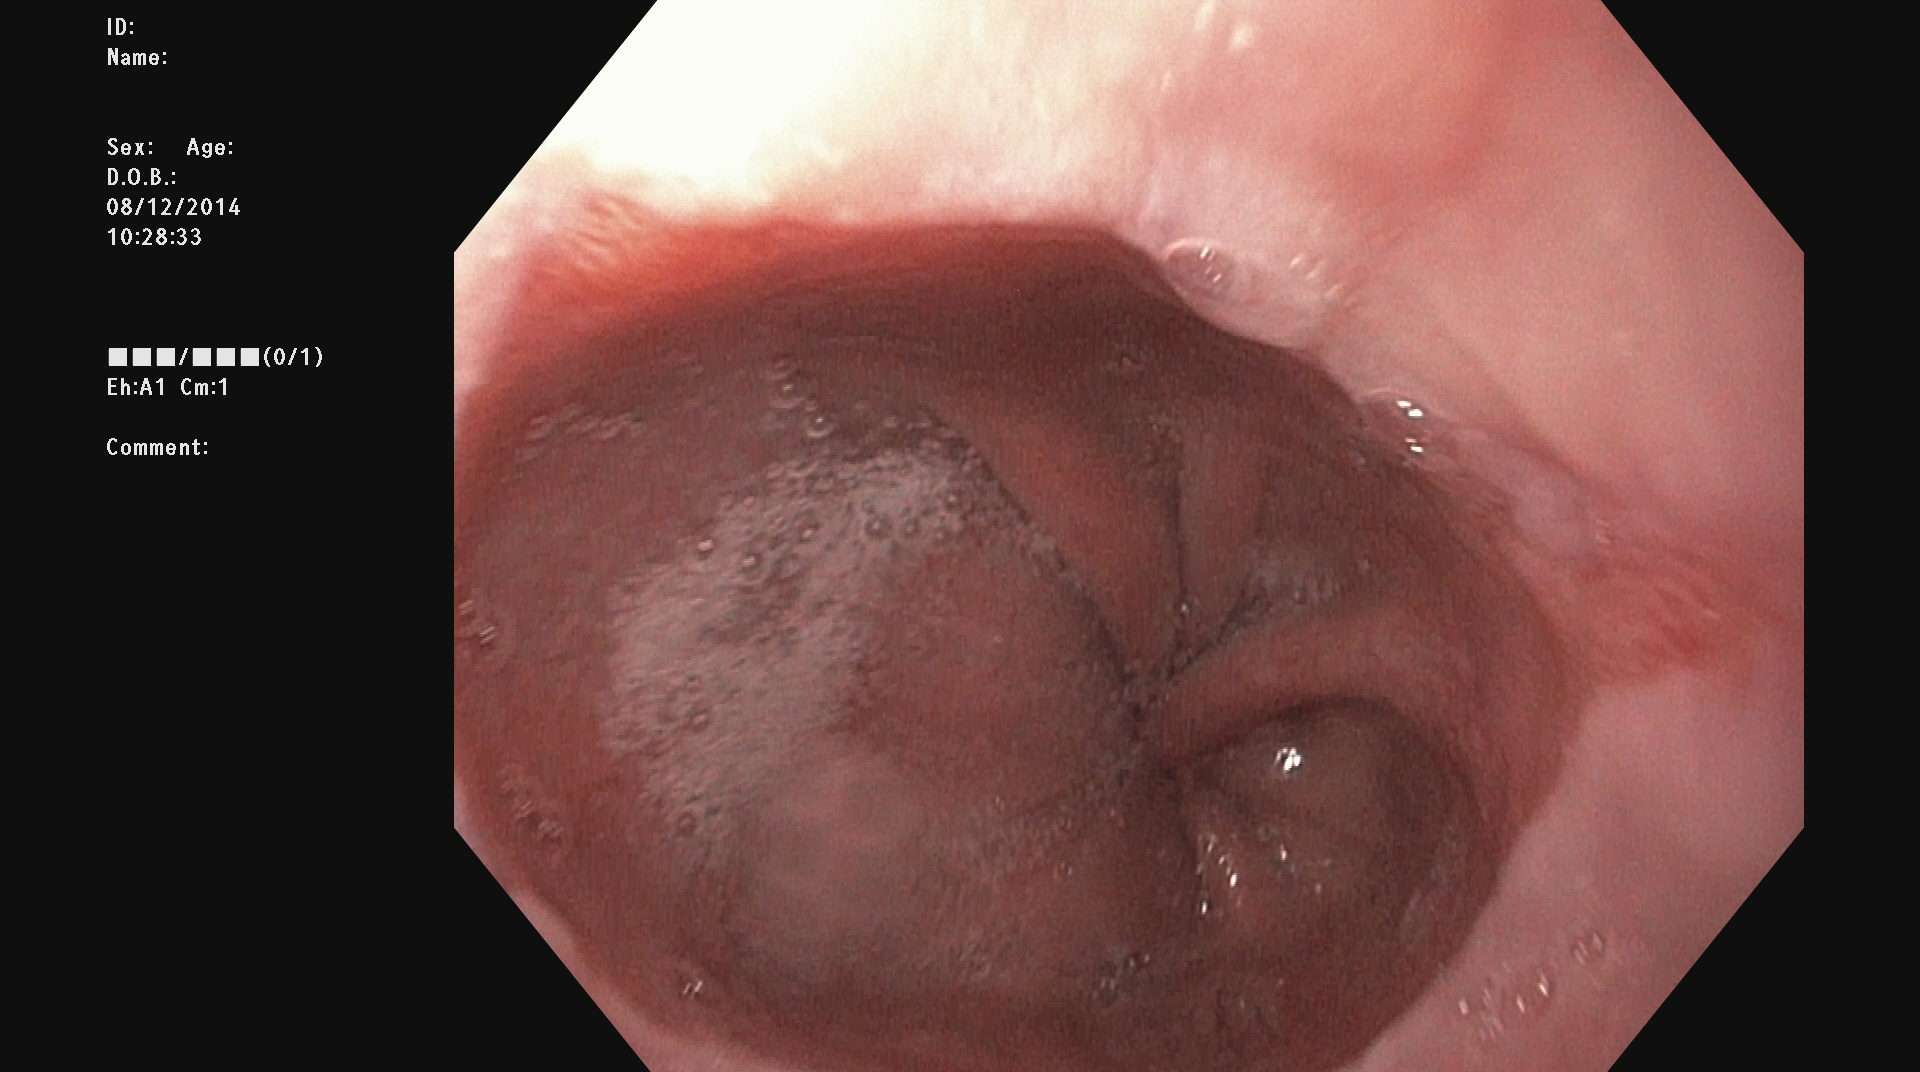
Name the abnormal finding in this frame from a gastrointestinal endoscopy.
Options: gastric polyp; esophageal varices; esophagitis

esophagitis